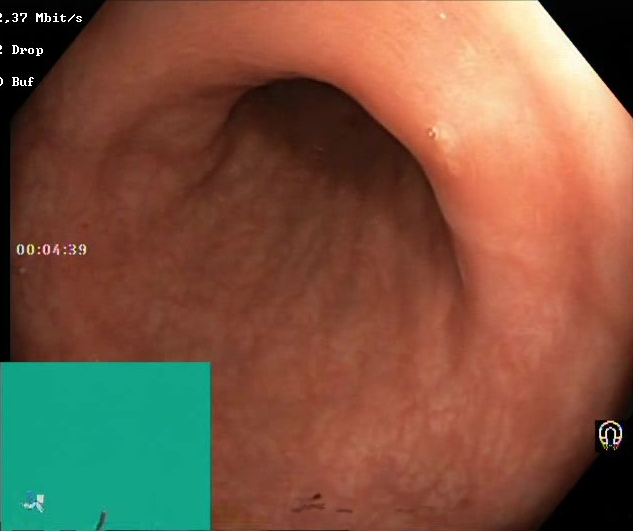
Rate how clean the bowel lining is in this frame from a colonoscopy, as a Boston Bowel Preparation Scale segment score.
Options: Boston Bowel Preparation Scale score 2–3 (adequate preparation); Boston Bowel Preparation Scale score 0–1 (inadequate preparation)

Boston Bowel Preparation Scale score 2–3 (adequate preparation)